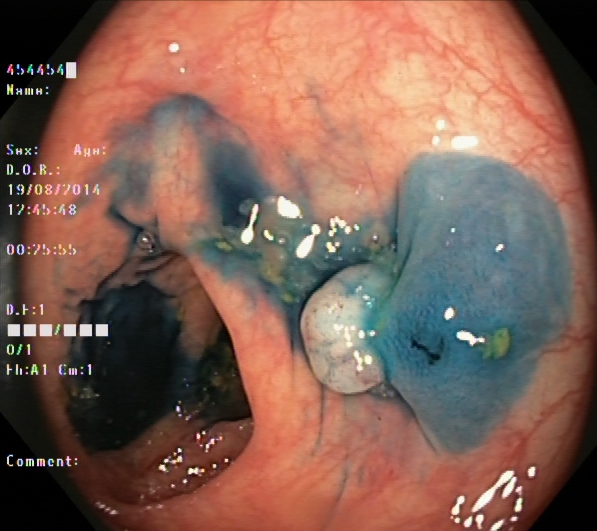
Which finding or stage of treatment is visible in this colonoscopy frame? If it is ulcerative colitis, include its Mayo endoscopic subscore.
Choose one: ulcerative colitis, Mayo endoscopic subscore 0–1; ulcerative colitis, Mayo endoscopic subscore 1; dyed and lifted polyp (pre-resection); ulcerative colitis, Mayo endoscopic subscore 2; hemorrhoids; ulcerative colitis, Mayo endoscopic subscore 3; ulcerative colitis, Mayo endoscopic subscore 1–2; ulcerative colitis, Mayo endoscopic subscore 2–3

dyed and lifted polyp (pre-resection)